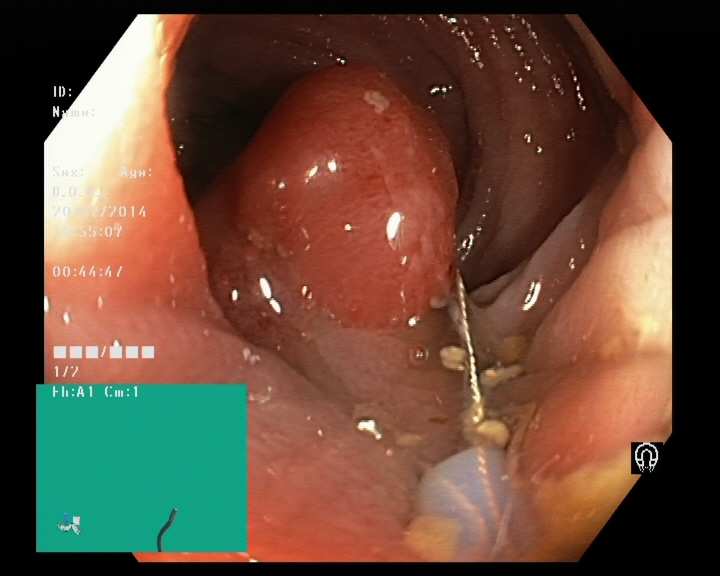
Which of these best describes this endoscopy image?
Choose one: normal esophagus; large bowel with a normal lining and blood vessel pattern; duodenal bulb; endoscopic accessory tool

endoscopic accessory tool